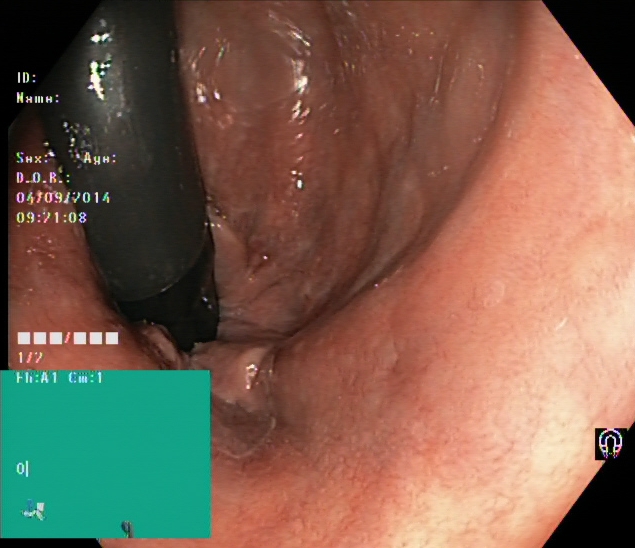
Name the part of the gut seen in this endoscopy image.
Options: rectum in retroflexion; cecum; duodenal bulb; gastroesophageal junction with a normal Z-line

rectum in retroflexion